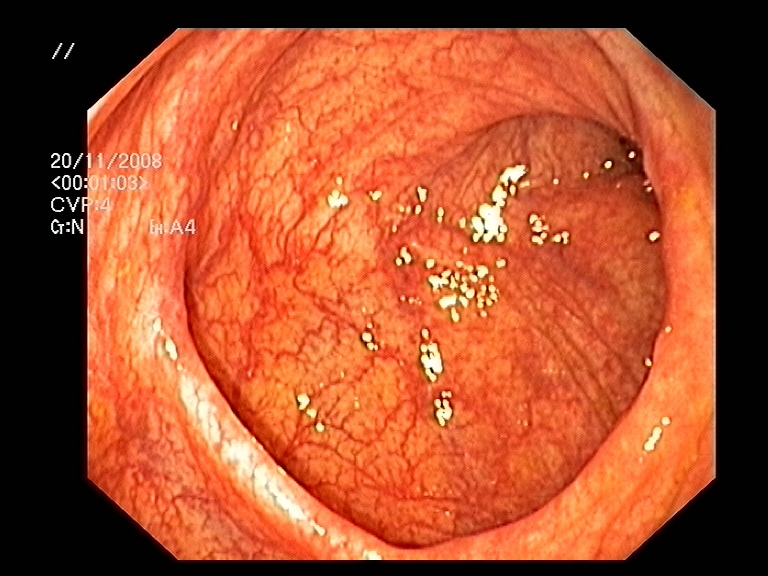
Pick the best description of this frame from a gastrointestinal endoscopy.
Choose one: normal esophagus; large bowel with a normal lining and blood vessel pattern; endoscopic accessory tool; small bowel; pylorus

large bowel with a normal lining and blood vessel pattern